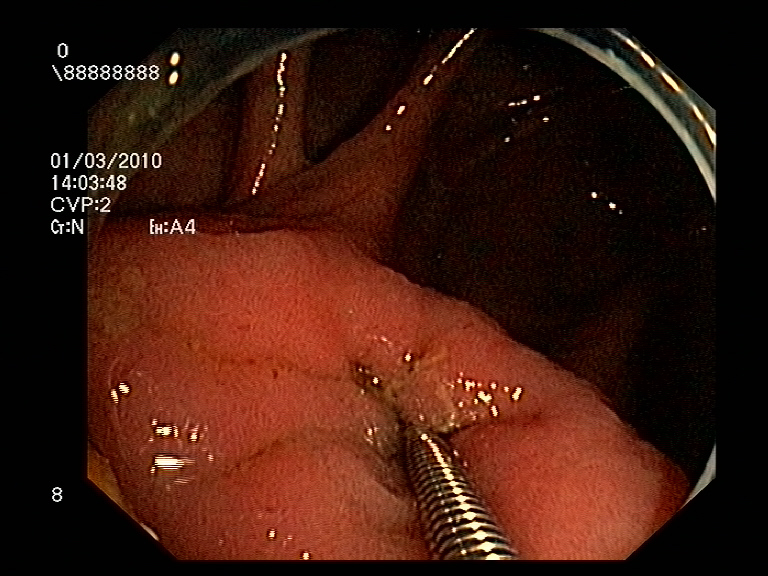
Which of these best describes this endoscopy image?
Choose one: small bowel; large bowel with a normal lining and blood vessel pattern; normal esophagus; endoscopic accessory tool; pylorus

endoscopic accessory tool